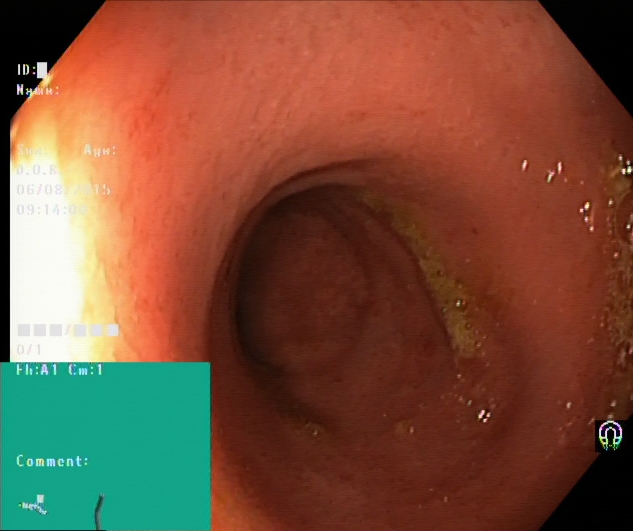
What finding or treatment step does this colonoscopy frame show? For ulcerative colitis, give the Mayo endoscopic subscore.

ulcerative colitis, Mayo endoscopic subscore 2